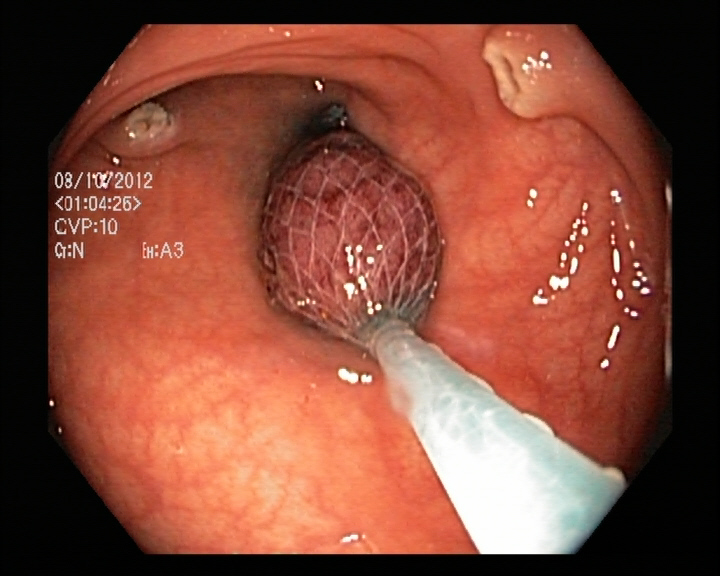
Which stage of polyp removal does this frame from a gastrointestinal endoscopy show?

resected polyp